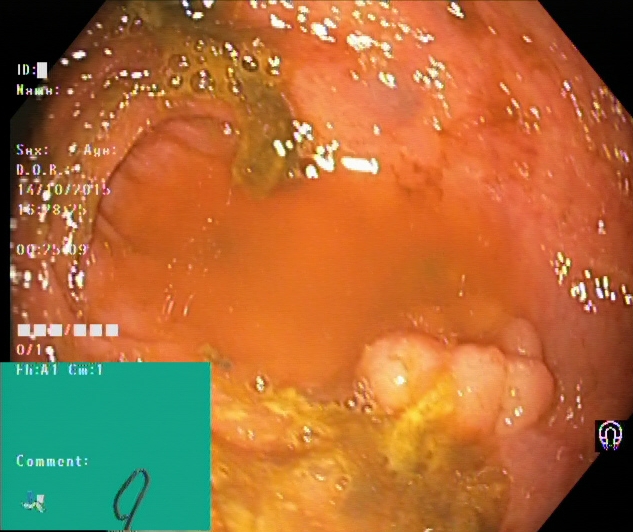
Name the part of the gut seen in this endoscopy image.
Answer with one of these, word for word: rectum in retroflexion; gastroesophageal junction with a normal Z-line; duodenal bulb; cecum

cecum